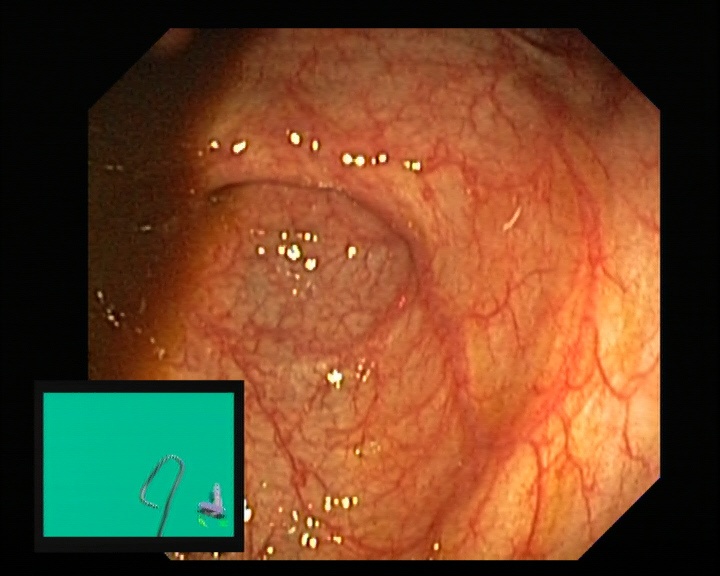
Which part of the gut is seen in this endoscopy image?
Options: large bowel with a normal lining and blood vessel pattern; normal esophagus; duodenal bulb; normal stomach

large bowel with a normal lining and blood vessel pattern